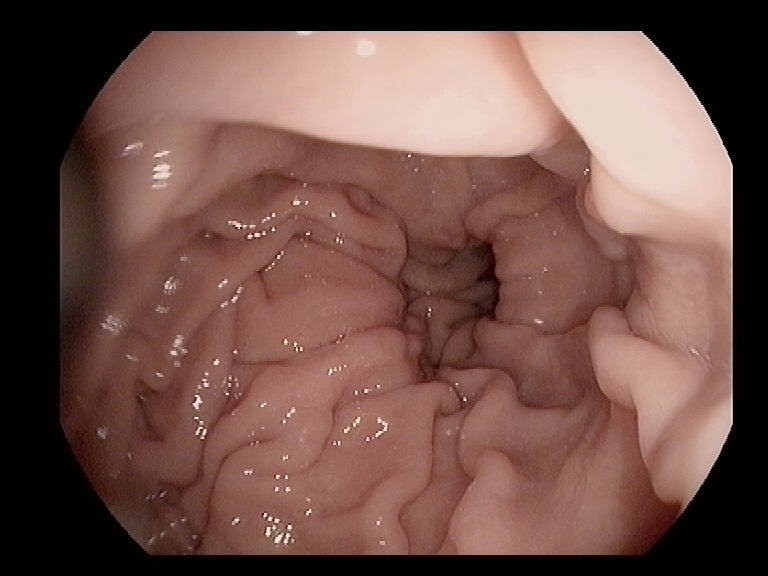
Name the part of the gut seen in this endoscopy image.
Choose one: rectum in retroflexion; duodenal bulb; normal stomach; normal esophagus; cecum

normal stomach